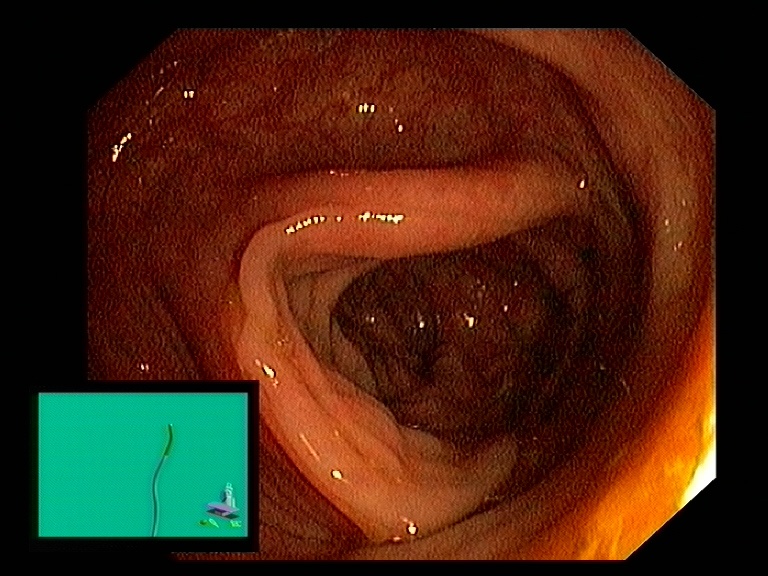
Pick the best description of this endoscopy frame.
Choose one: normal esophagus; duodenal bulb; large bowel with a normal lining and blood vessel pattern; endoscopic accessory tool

large bowel with a normal lining and blood vessel pattern